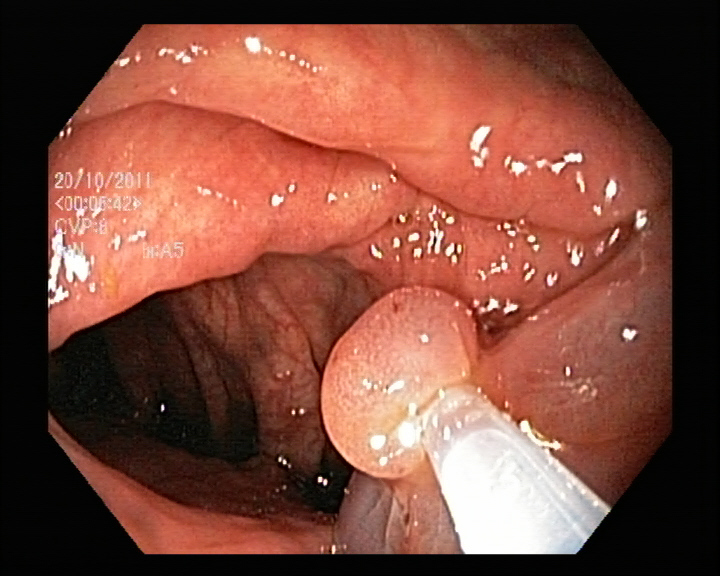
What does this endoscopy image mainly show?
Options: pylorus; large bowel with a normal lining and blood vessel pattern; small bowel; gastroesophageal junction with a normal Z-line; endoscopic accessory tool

endoscopic accessory tool